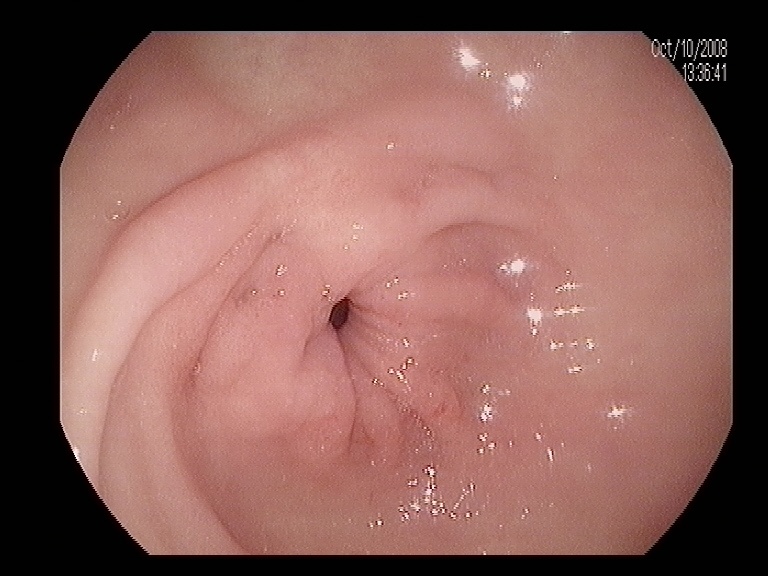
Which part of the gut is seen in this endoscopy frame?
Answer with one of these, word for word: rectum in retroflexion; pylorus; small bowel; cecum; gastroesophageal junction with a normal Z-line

pylorus